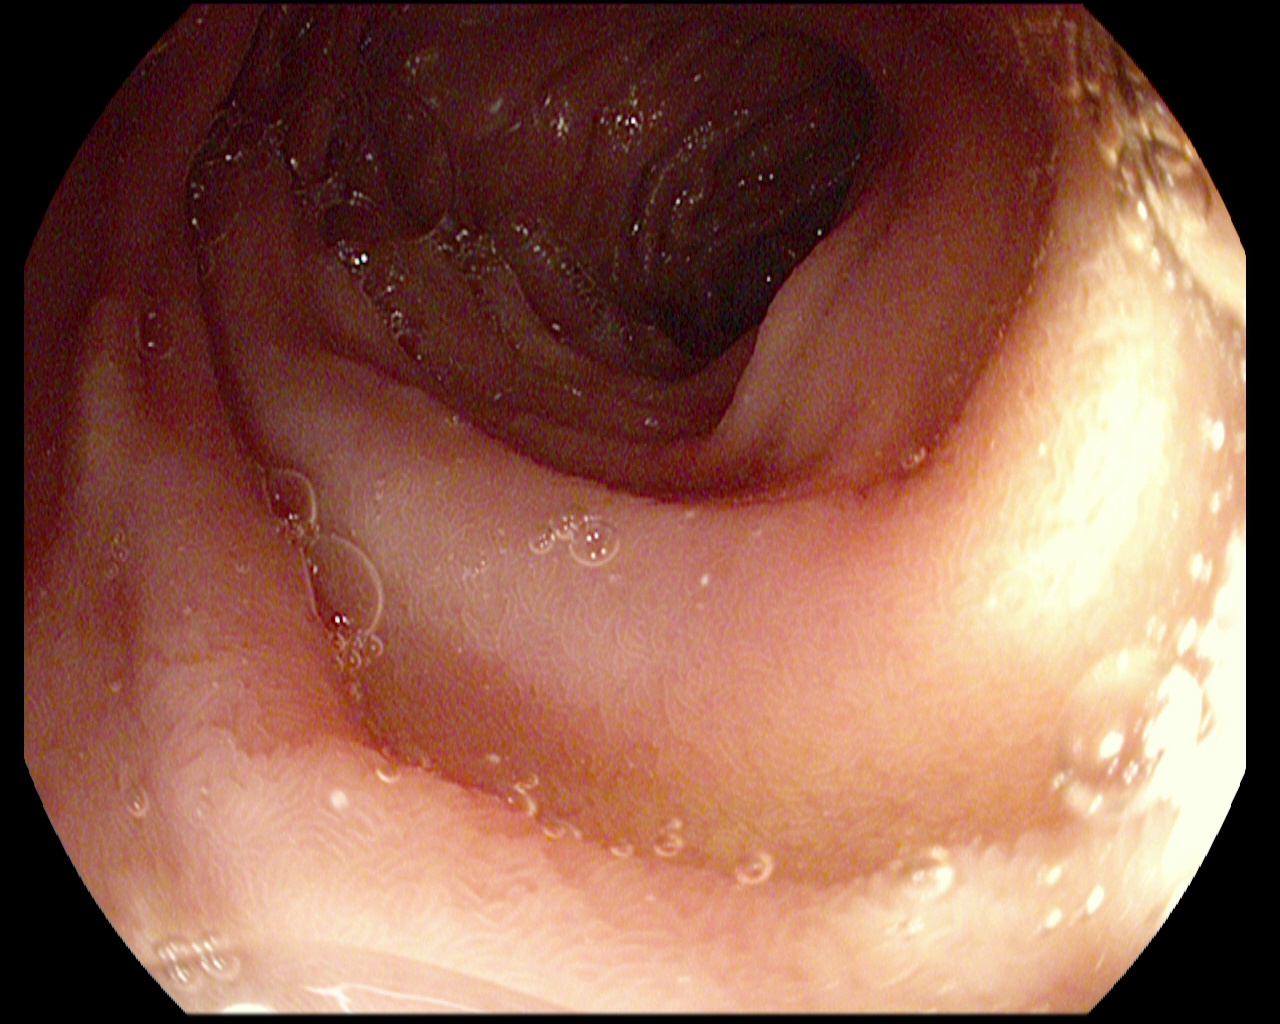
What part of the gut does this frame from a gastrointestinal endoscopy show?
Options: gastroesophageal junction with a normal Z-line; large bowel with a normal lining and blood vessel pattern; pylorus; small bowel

small bowel